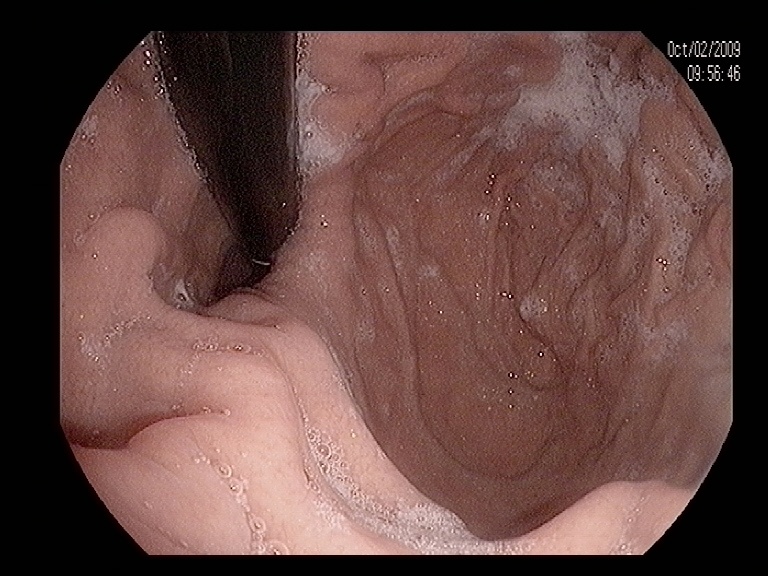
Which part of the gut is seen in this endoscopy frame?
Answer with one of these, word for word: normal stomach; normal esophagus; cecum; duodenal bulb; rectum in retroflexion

normal stomach